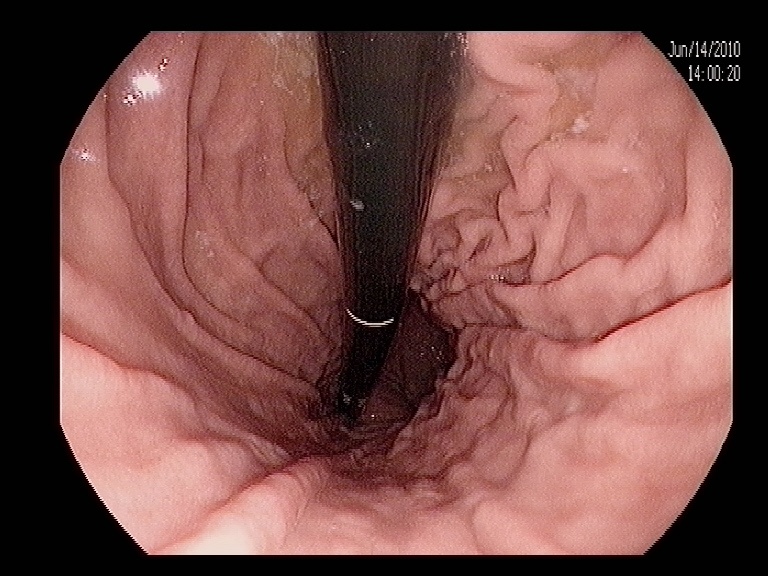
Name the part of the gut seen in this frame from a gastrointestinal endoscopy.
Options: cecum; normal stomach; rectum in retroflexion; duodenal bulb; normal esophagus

normal stomach